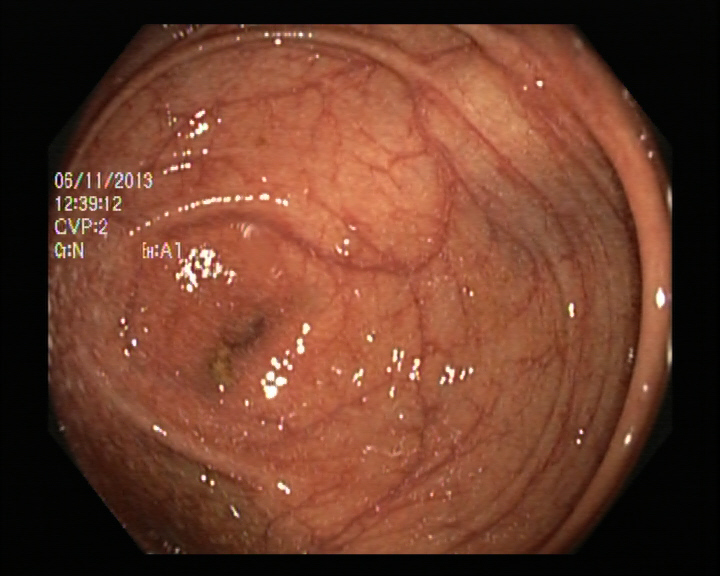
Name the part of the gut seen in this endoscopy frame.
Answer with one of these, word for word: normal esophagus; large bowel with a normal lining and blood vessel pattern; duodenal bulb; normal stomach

large bowel with a normal lining and blood vessel pattern